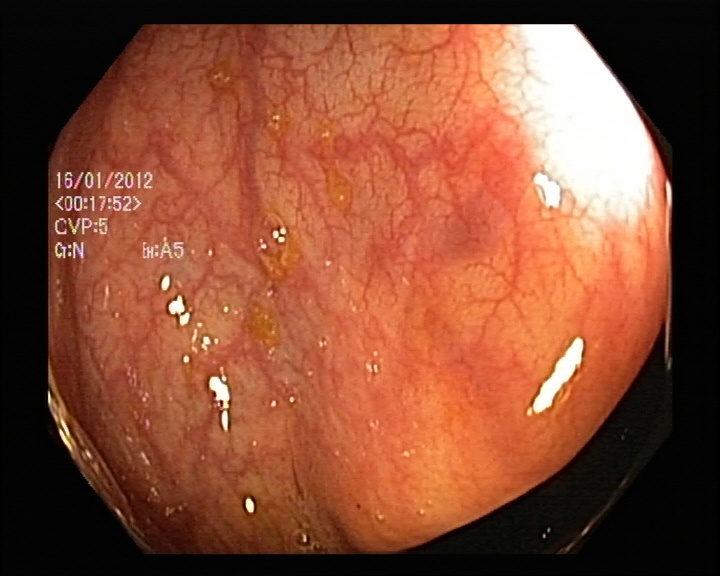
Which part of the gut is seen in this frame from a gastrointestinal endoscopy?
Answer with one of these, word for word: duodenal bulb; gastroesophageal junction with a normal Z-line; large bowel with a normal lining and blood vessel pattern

large bowel with a normal lining and blood vessel pattern